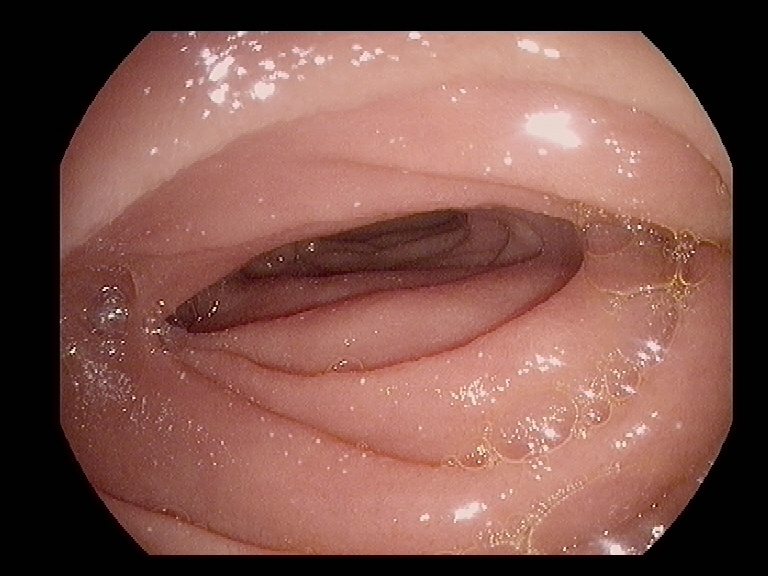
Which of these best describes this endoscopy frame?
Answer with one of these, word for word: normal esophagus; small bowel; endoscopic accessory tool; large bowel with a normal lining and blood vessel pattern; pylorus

small bowel